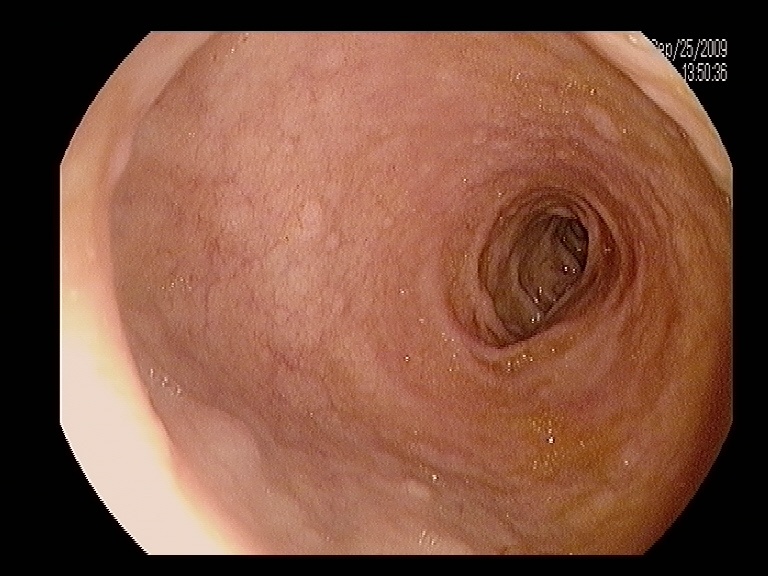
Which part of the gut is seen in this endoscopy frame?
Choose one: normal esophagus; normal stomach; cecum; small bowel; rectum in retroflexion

small bowel